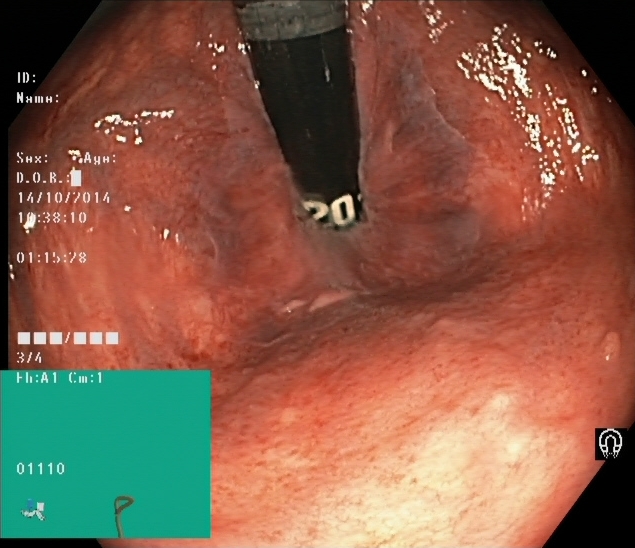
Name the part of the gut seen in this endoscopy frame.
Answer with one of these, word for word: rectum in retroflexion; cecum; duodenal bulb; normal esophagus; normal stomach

rectum in retroflexion